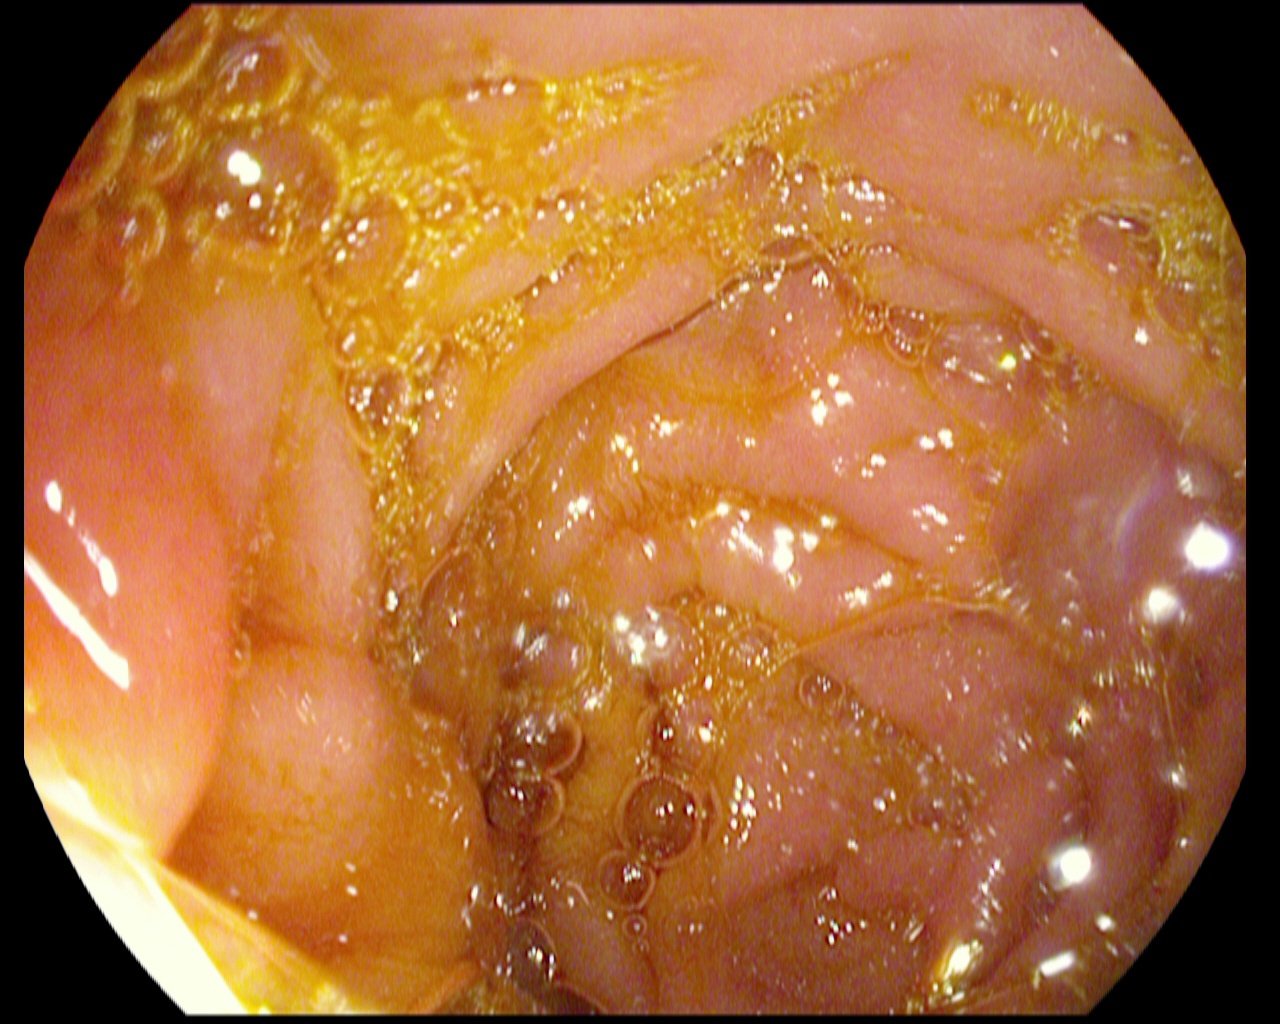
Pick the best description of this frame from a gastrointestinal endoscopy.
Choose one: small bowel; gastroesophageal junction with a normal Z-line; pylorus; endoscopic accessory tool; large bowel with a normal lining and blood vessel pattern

small bowel